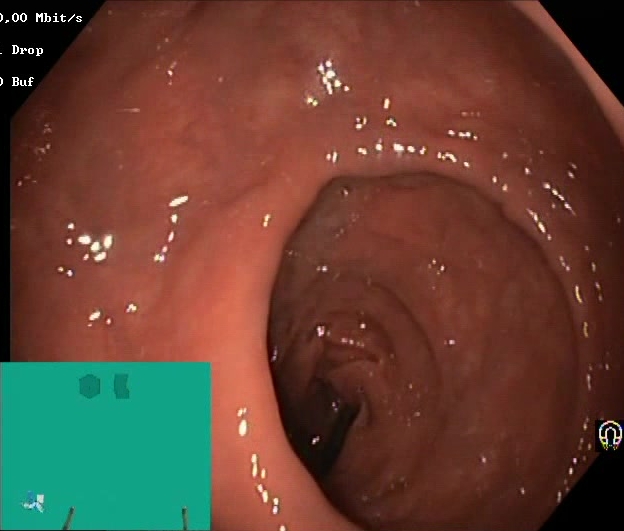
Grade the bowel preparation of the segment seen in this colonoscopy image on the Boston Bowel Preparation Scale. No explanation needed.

Boston Bowel Preparation Scale score 2–3 (adequate preparation)